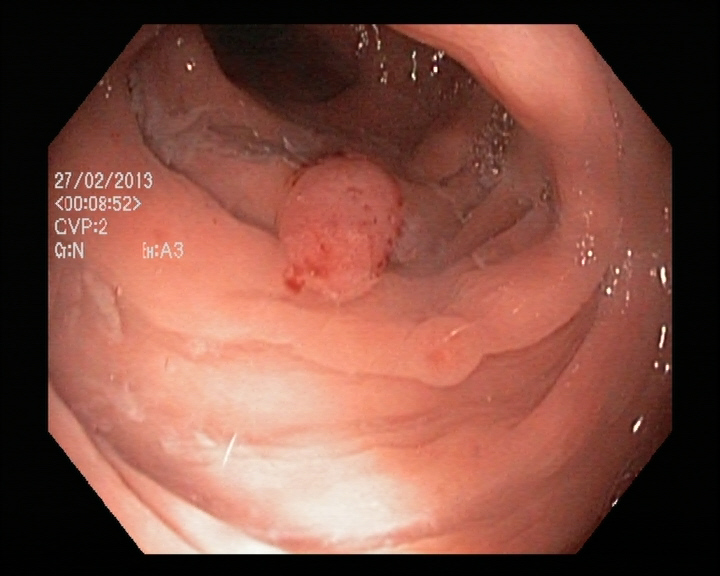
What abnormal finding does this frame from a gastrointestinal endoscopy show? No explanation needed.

colon polyp